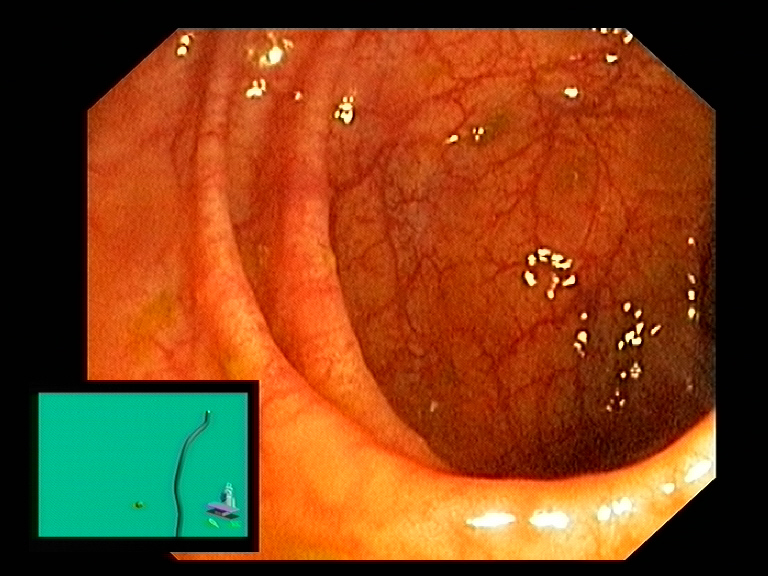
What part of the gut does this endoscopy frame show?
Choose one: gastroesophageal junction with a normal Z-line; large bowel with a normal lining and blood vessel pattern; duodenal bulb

large bowel with a normal lining and blood vessel pattern